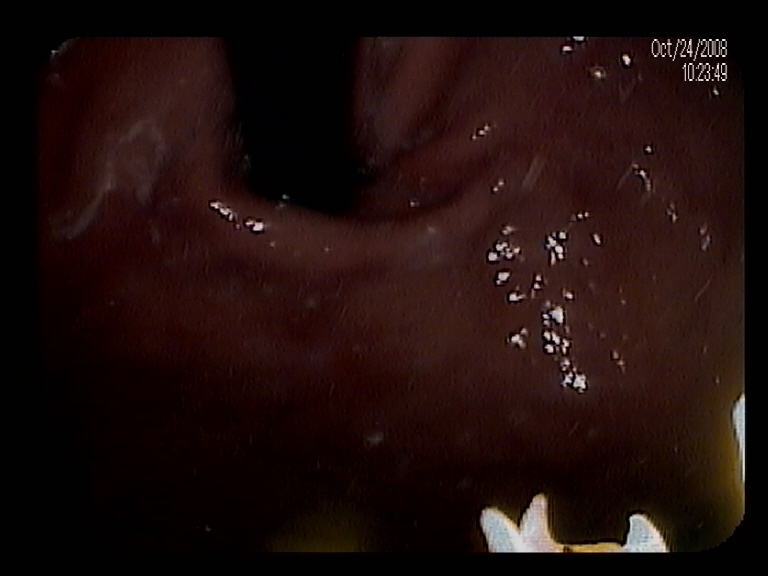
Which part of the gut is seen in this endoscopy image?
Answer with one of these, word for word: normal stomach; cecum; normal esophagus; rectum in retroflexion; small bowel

normal stomach